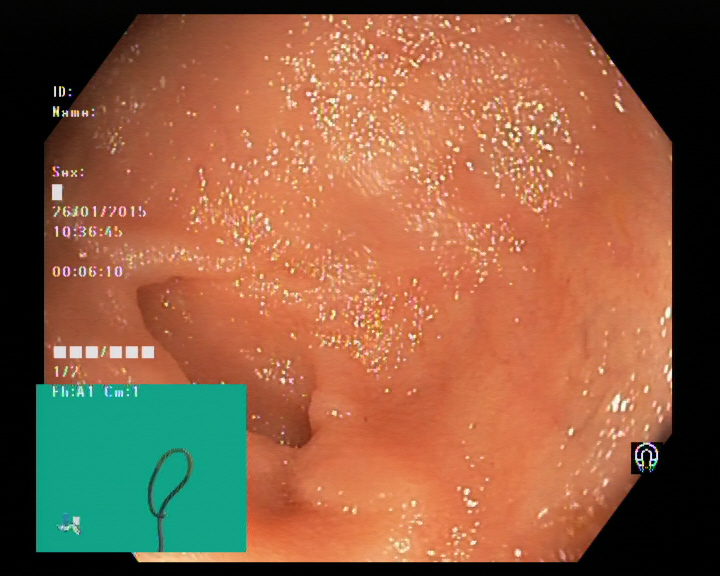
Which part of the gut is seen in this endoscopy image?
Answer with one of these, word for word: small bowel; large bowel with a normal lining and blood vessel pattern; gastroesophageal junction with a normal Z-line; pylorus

small bowel